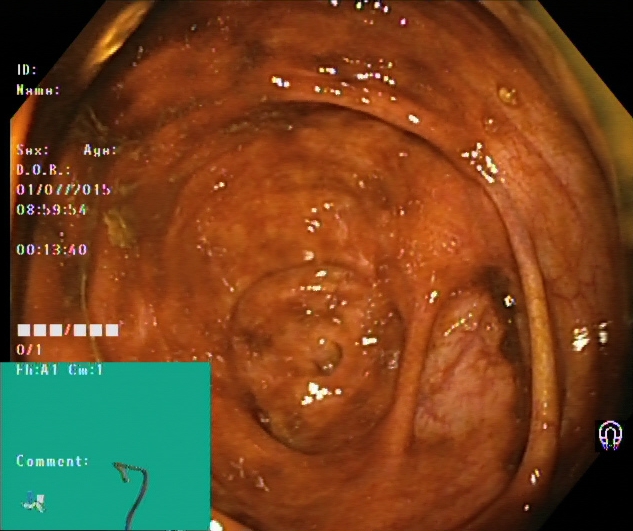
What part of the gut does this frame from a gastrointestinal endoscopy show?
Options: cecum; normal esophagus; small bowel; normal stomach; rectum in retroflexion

cecum